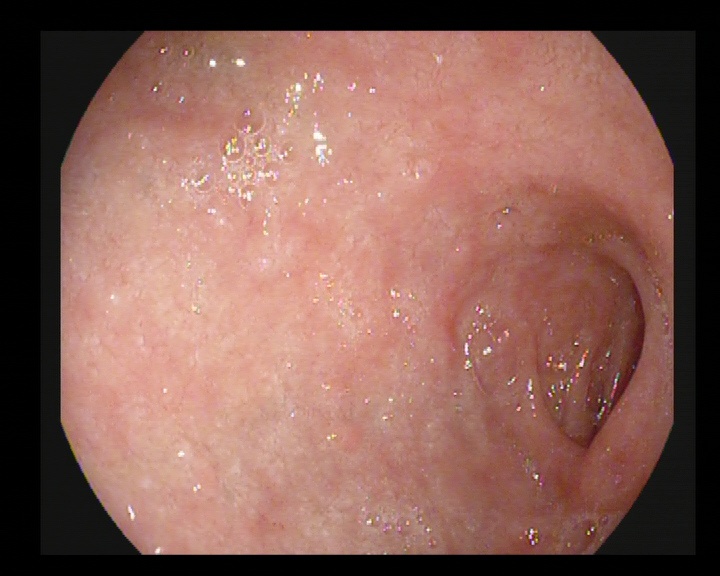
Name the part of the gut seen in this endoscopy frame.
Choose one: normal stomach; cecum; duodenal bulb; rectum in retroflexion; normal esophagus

duodenal bulb